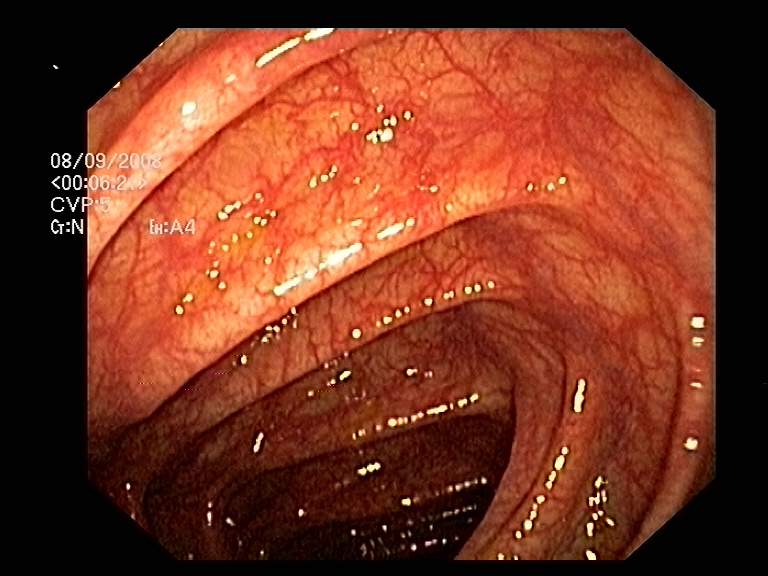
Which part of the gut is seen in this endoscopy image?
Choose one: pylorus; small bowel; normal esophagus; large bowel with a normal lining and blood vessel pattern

large bowel with a normal lining and blood vessel pattern